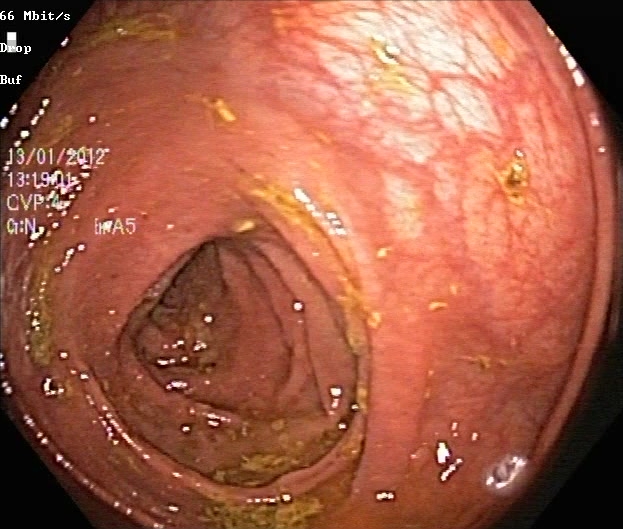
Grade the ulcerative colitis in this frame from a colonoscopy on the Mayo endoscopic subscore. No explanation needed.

ulcerative colitis, Mayo endoscopic subscore 0–1